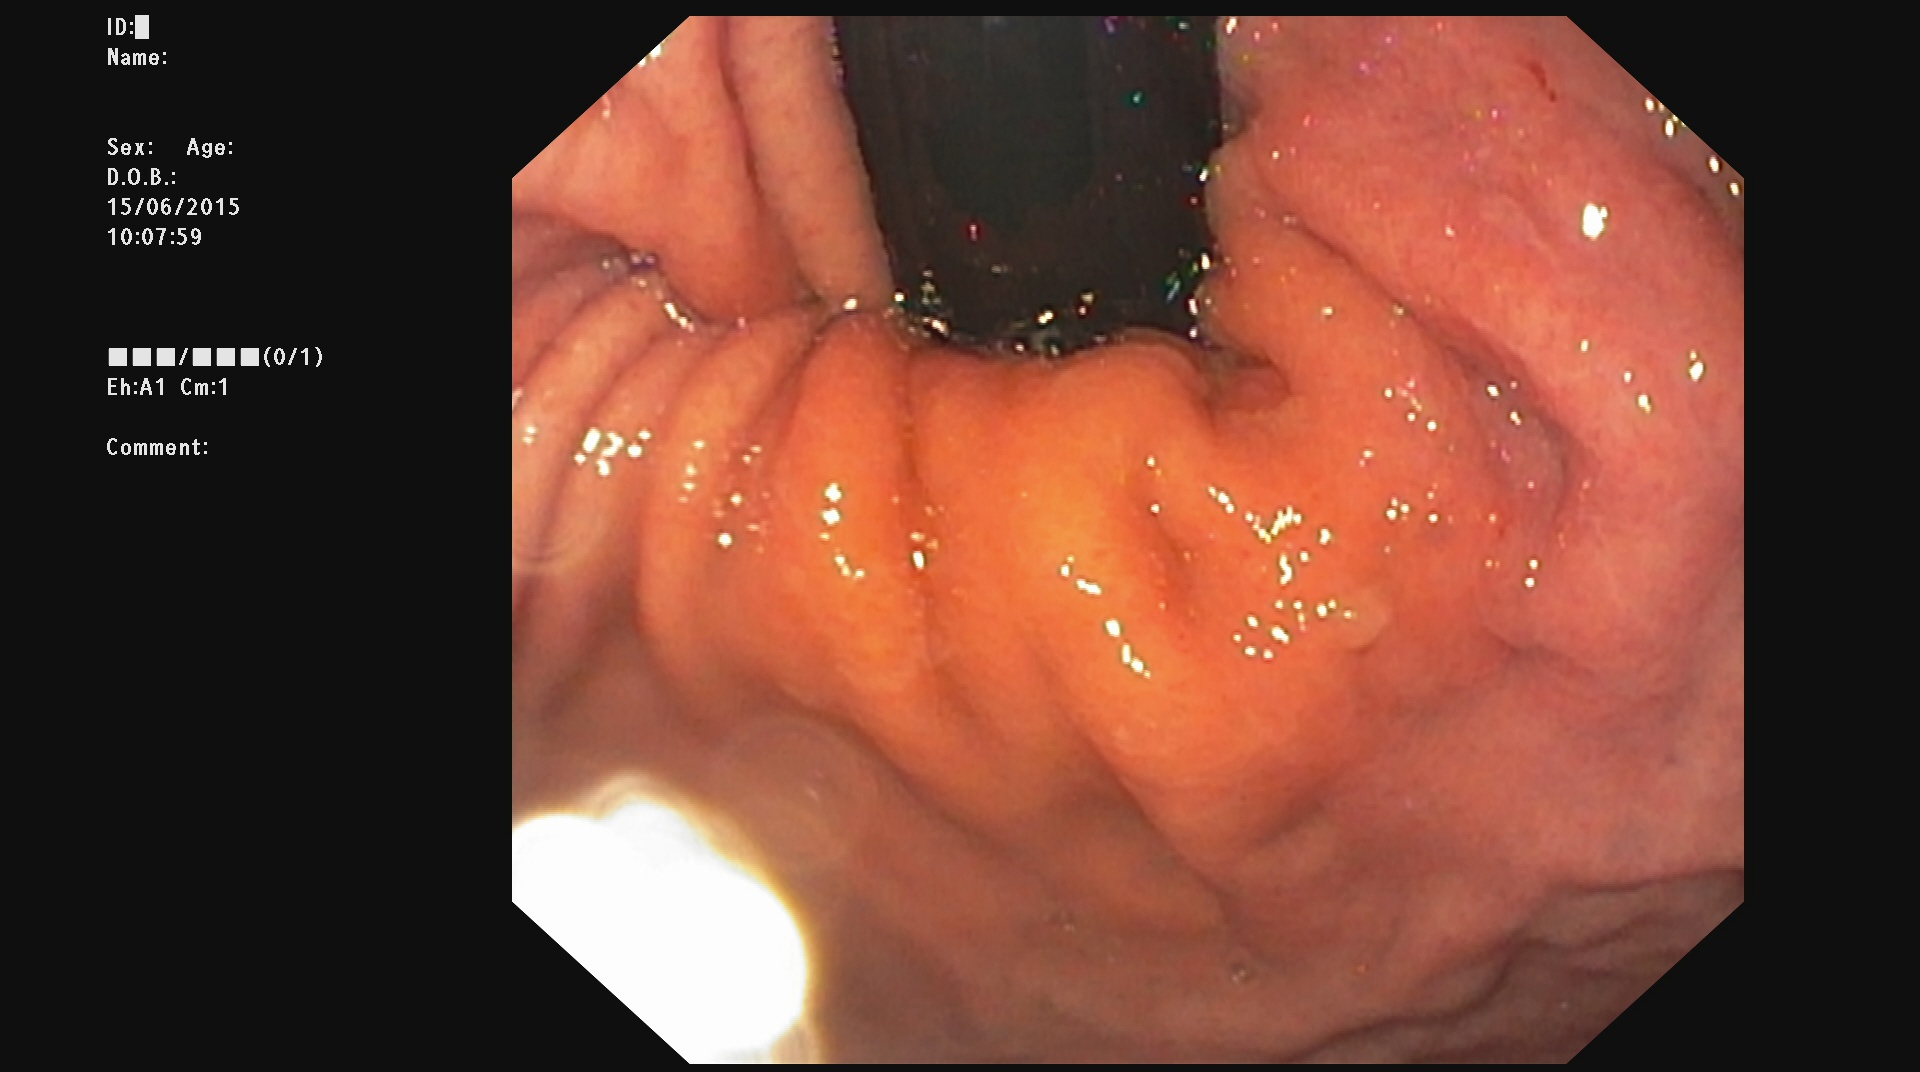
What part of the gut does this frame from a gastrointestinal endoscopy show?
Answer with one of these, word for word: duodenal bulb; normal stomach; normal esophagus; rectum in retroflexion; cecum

normal stomach